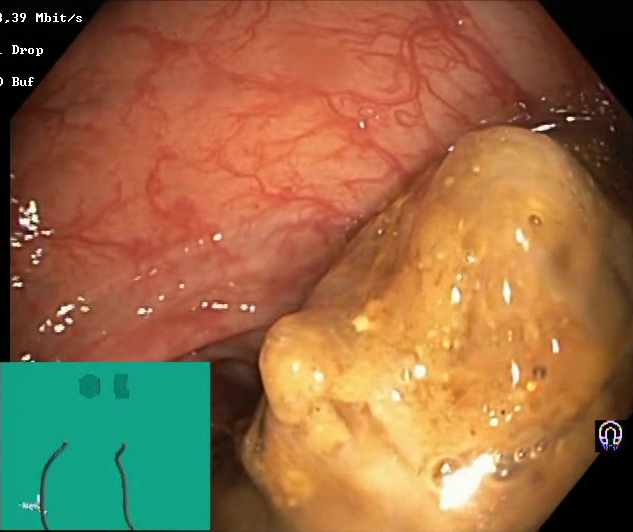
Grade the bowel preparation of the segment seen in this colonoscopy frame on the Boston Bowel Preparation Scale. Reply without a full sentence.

Boston Bowel Preparation Scale score 0–1 (inadequate preparation)